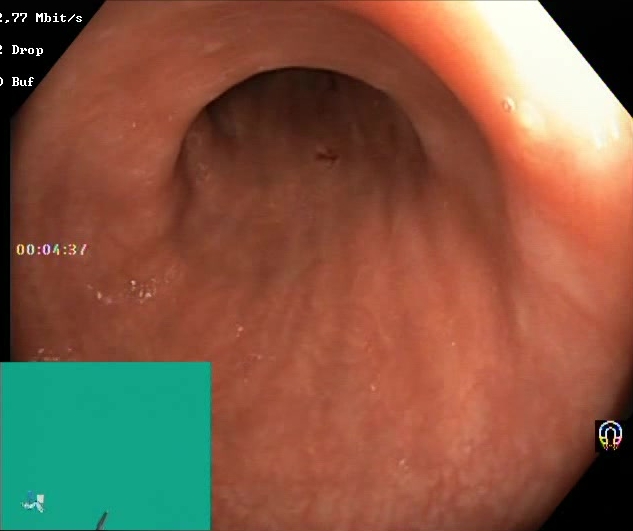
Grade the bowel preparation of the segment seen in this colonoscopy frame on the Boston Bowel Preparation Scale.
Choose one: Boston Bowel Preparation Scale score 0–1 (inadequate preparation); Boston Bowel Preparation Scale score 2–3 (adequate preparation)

Boston Bowel Preparation Scale score 2–3 (adequate preparation)